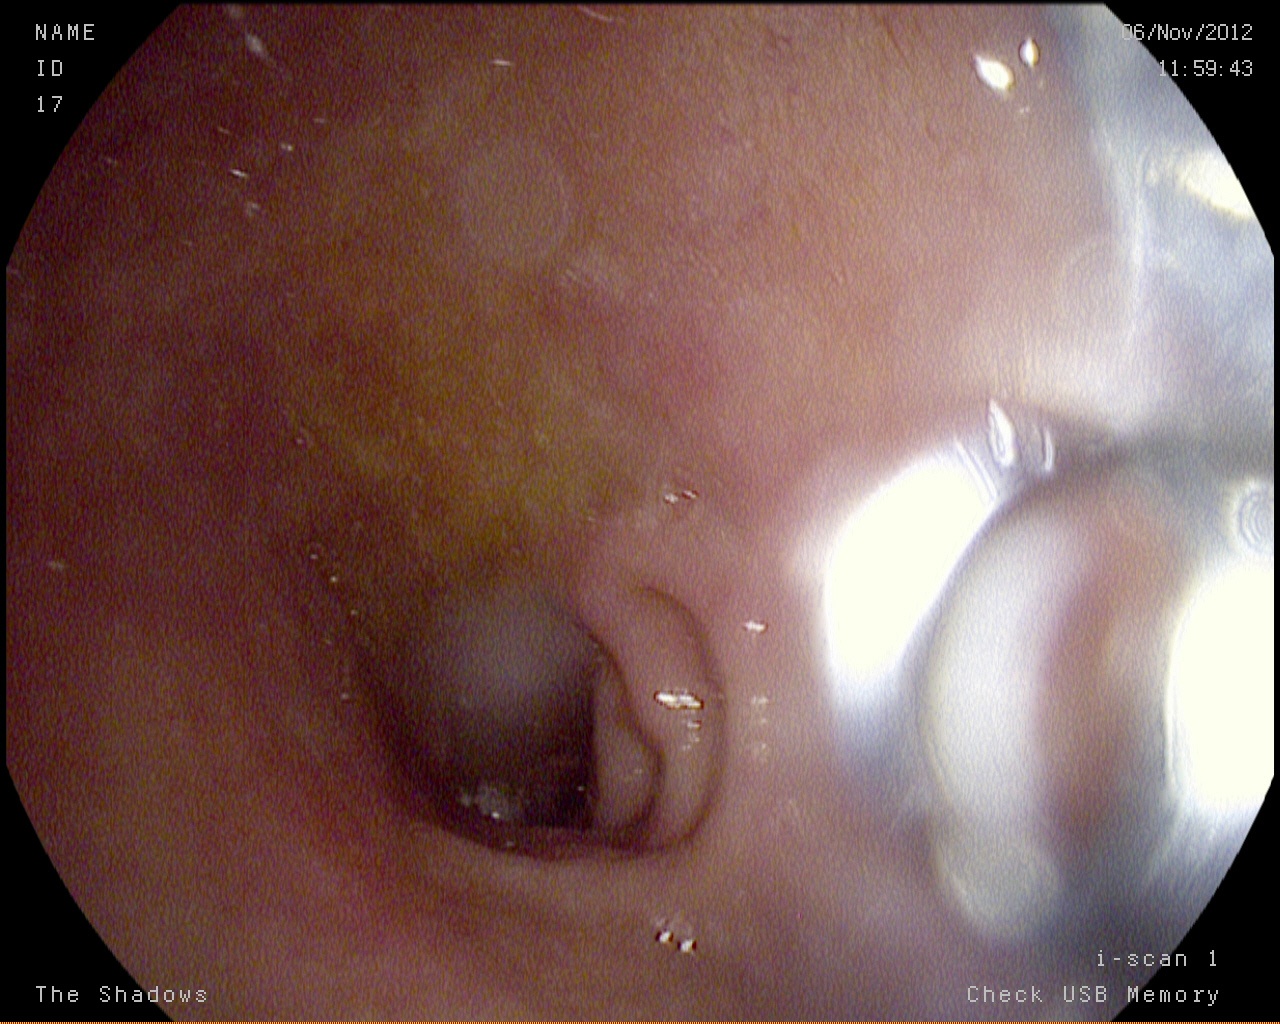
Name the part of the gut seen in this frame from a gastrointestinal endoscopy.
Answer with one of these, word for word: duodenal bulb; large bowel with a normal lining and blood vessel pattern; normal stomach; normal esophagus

duodenal bulb